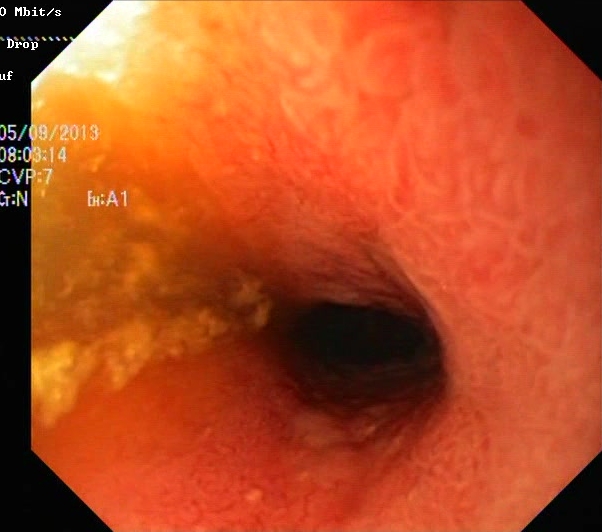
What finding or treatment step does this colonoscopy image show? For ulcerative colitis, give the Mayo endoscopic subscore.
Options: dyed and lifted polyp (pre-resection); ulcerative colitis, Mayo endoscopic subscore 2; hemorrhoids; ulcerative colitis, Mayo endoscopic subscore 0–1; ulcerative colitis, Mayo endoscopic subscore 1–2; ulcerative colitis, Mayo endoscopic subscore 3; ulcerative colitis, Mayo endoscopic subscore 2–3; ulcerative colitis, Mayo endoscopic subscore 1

ulcerative colitis, Mayo endoscopic subscore 1